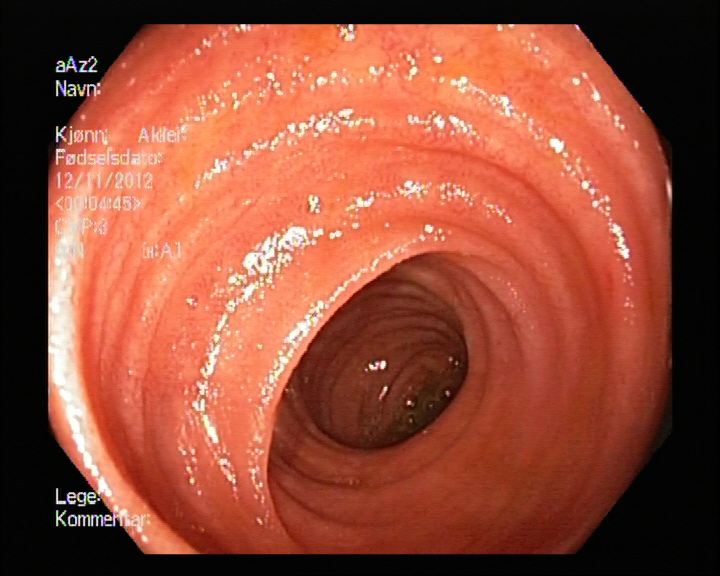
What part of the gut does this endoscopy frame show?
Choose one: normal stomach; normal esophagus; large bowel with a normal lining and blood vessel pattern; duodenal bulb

large bowel with a normal lining and blood vessel pattern